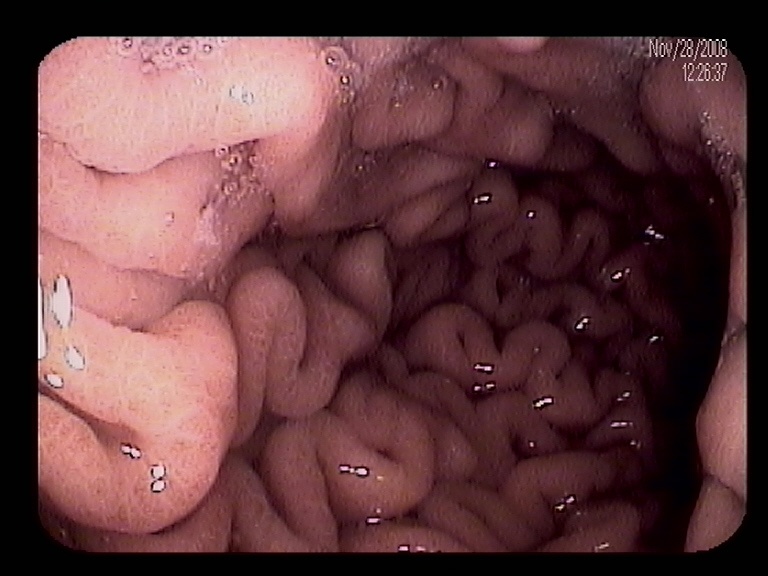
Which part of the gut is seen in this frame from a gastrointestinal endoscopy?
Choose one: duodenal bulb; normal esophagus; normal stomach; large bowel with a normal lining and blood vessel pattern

normal stomach